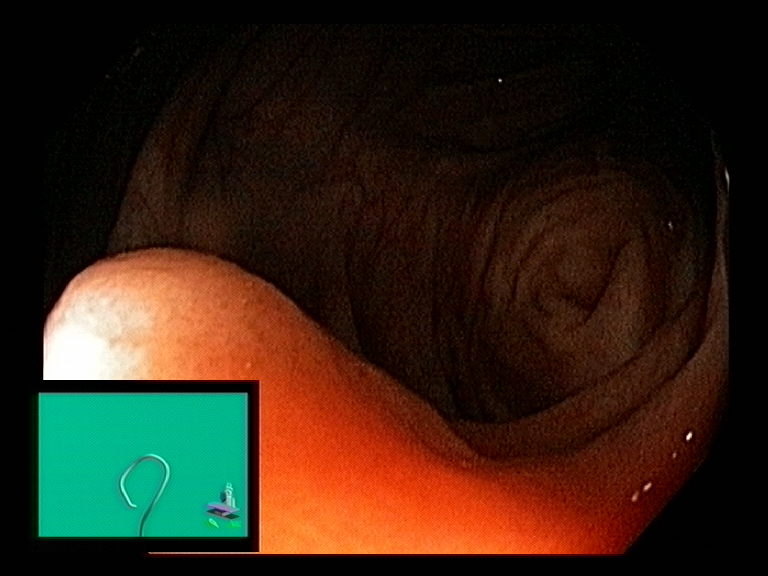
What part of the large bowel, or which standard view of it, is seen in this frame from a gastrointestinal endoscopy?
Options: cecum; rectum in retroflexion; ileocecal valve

cecum